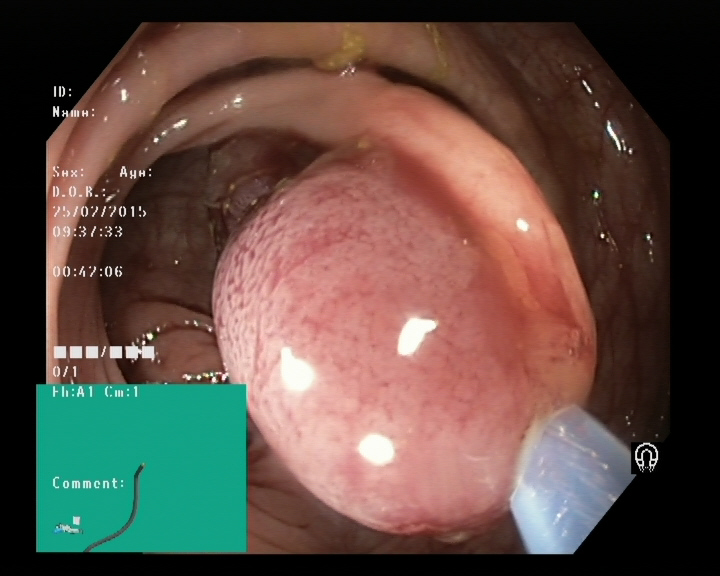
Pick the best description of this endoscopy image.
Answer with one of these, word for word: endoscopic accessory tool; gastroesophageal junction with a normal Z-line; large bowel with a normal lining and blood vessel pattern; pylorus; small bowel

endoscopic accessory tool